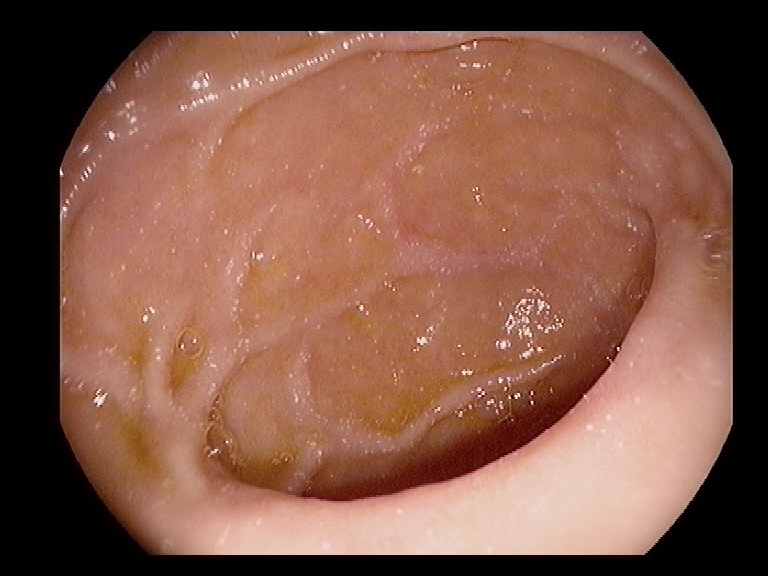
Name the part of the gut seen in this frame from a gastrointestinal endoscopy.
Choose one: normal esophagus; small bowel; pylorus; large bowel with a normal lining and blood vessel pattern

small bowel